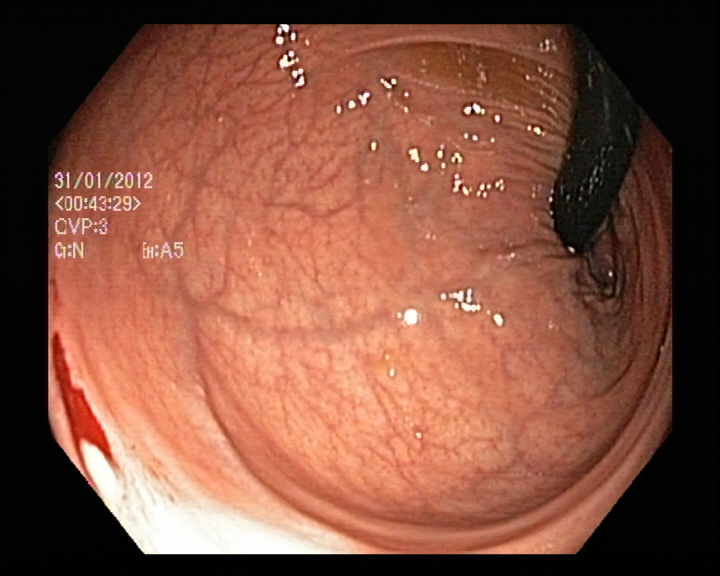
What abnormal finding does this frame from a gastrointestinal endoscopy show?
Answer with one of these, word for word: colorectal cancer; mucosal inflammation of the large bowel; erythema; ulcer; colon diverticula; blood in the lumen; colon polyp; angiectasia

blood in the lumen